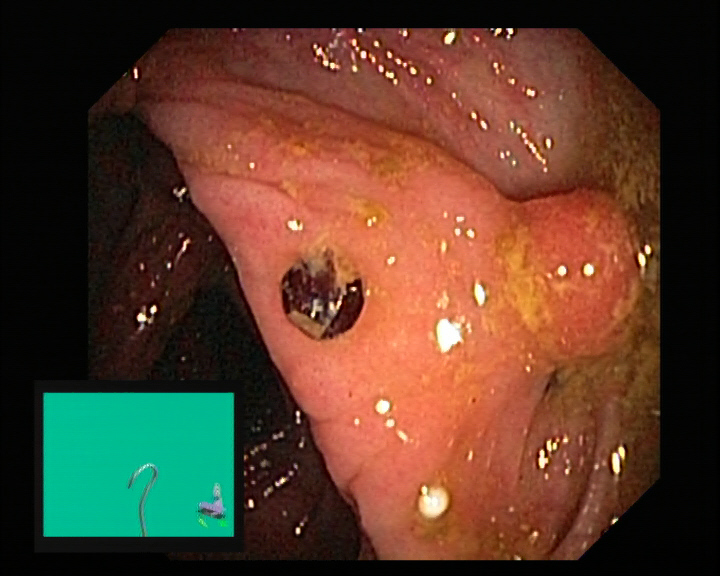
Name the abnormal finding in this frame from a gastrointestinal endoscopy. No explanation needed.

colon polyp